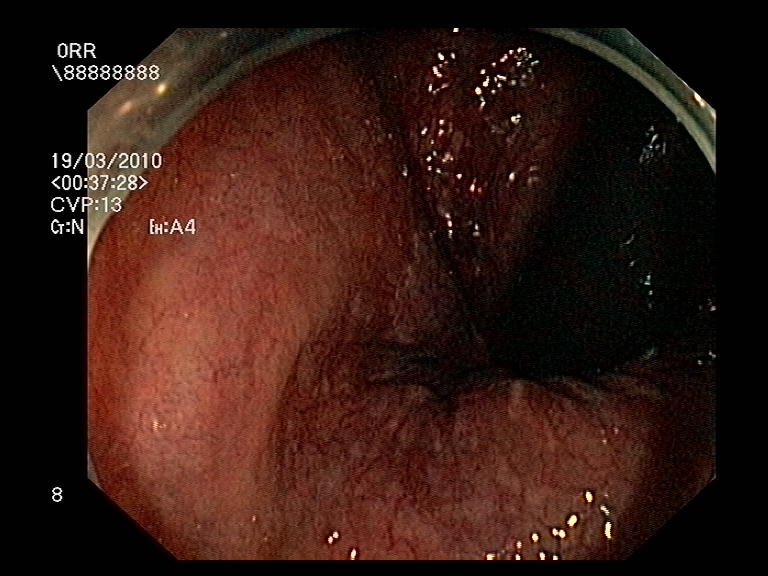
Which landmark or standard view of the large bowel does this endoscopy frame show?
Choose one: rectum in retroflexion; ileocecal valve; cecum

rectum in retroflexion